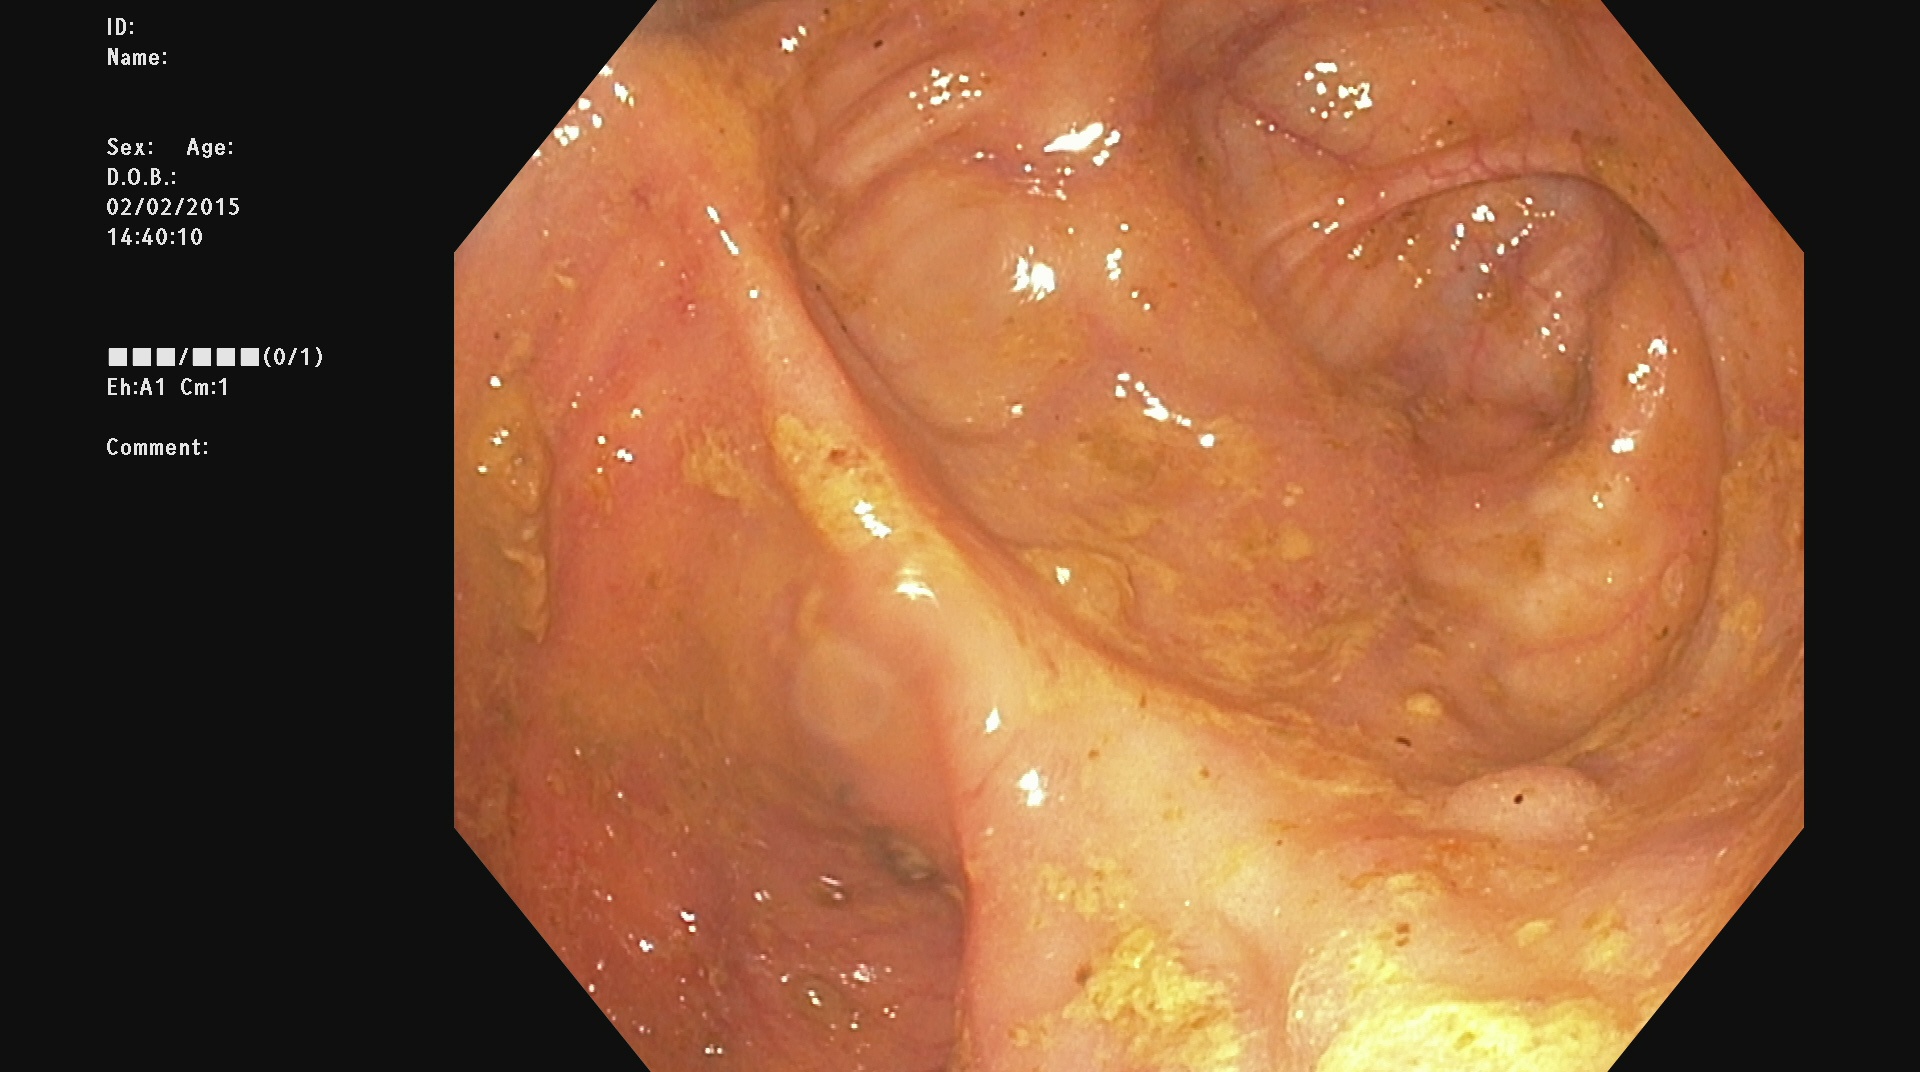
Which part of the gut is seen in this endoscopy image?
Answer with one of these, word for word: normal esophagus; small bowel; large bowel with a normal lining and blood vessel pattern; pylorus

large bowel with a normal lining and blood vessel pattern